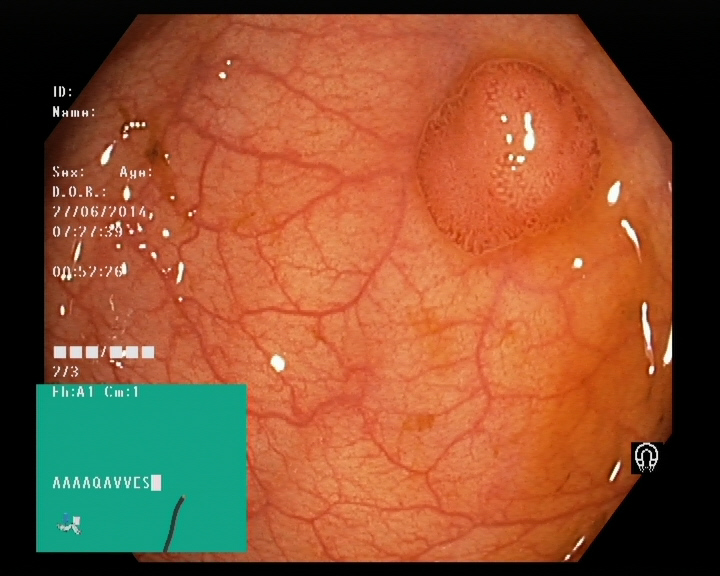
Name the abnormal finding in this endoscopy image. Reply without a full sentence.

colon polyp